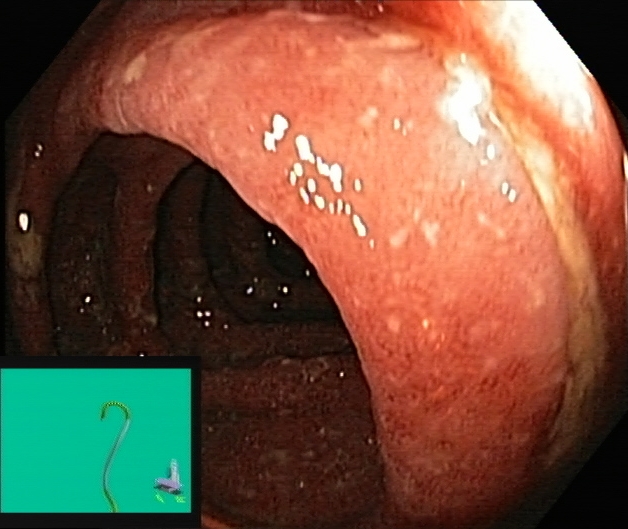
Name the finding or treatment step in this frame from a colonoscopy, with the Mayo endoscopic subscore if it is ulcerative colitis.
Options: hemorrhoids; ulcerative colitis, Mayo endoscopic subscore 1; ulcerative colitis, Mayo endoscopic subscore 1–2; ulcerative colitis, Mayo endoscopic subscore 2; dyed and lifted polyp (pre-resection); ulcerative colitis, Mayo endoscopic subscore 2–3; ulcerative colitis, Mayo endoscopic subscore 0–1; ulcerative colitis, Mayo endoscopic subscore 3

ulcerative colitis, Mayo endoscopic subscore 2